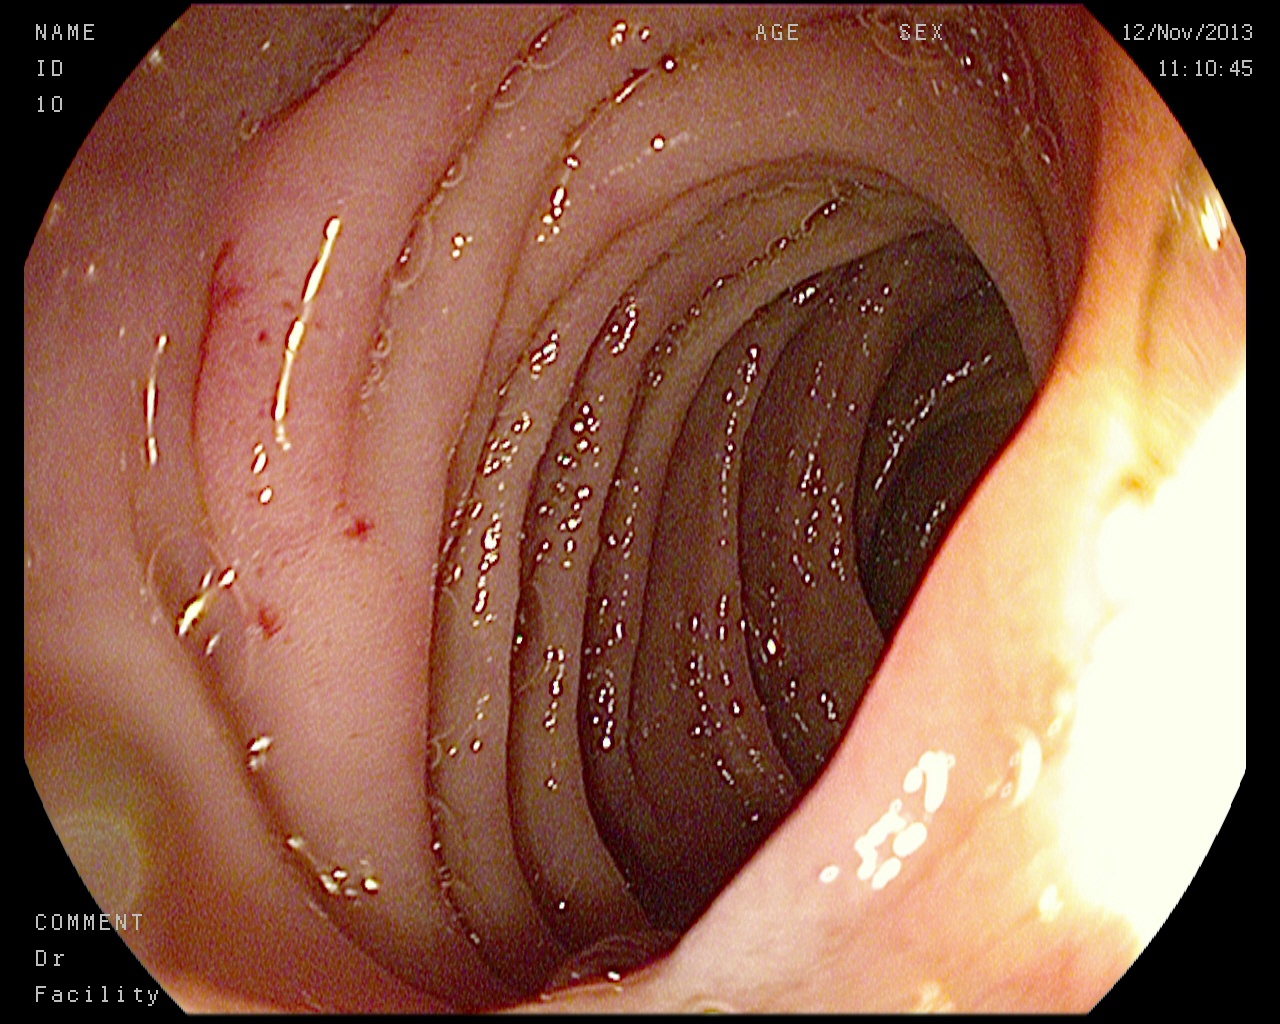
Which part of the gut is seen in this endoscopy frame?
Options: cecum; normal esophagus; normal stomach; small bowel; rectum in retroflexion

small bowel